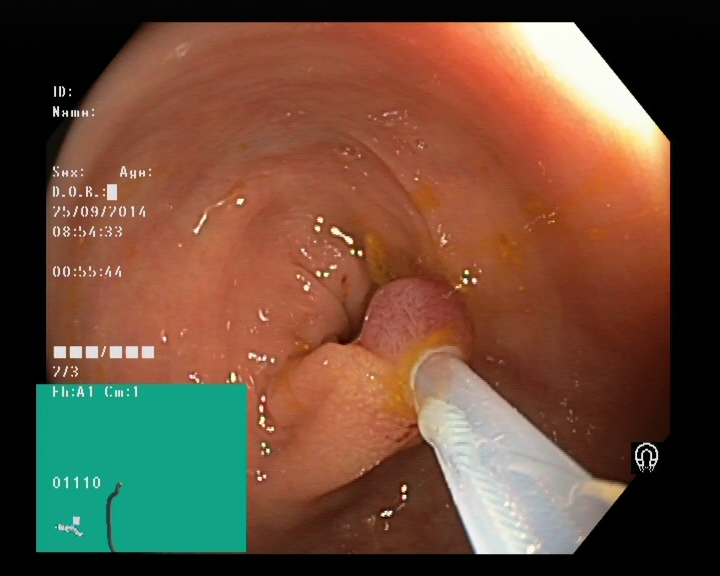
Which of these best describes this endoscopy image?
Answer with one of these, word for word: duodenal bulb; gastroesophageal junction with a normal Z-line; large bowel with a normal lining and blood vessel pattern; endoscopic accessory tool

endoscopic accessory tool